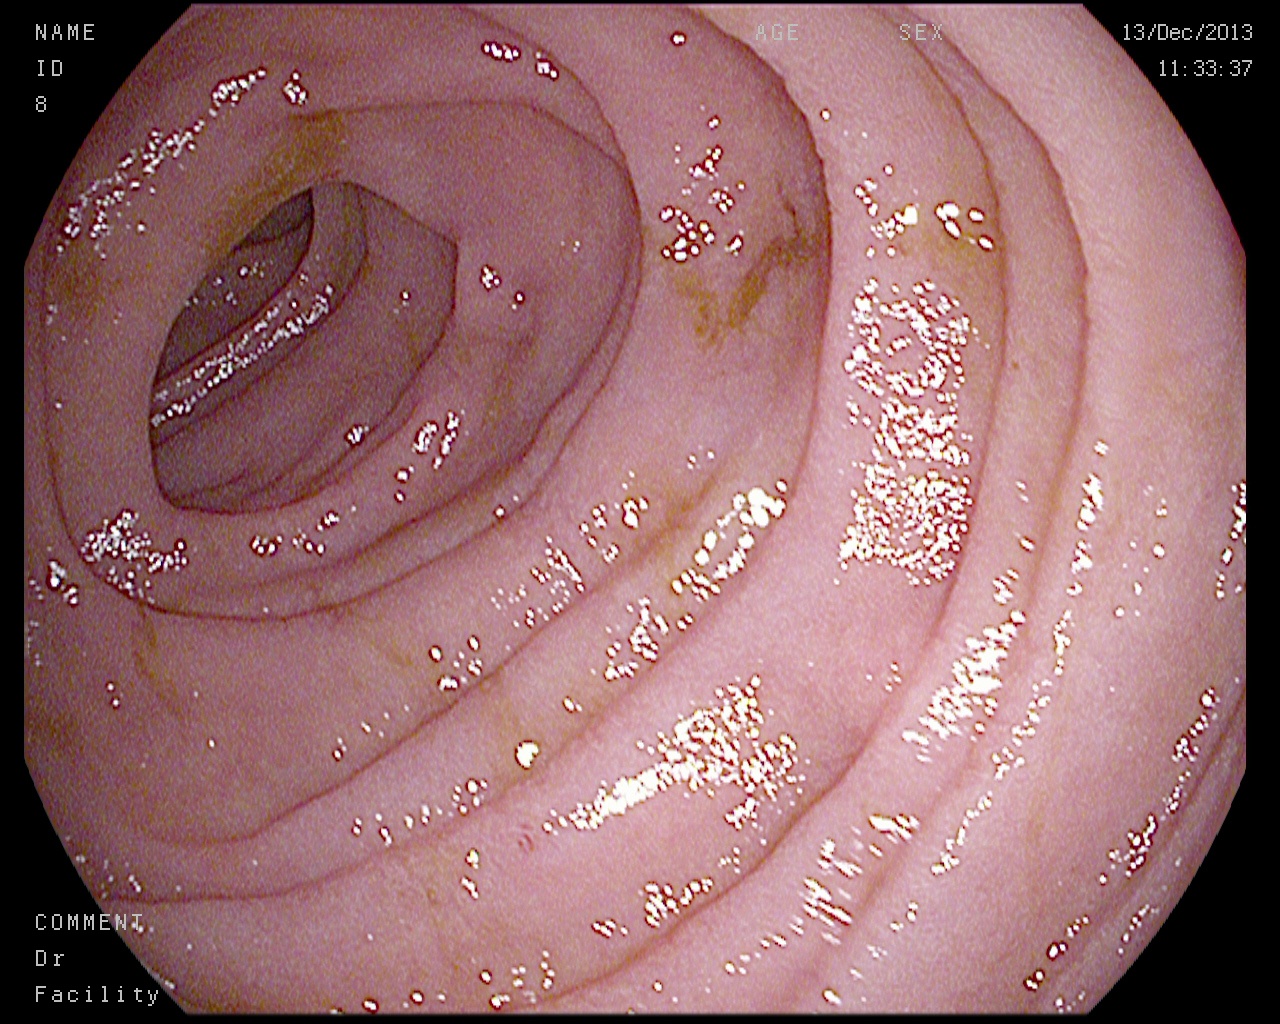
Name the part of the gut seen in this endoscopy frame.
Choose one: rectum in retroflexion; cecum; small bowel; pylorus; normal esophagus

small bowel